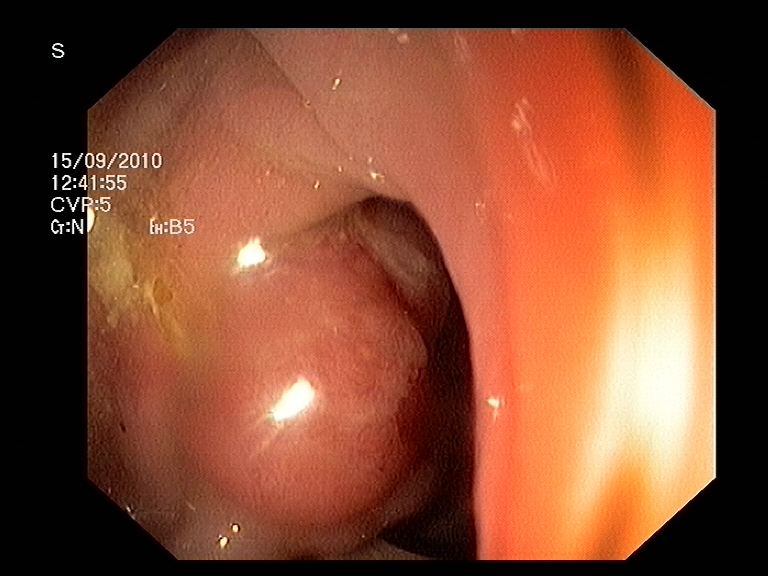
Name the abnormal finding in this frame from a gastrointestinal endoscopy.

colon polyp